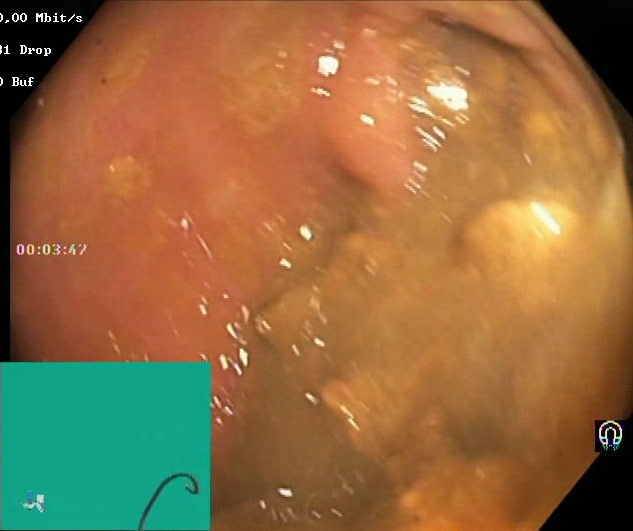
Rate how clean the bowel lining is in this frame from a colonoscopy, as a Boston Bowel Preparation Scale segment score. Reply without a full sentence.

Boston Bowel Preparation Scale score 0–1 (inadequate preparation)